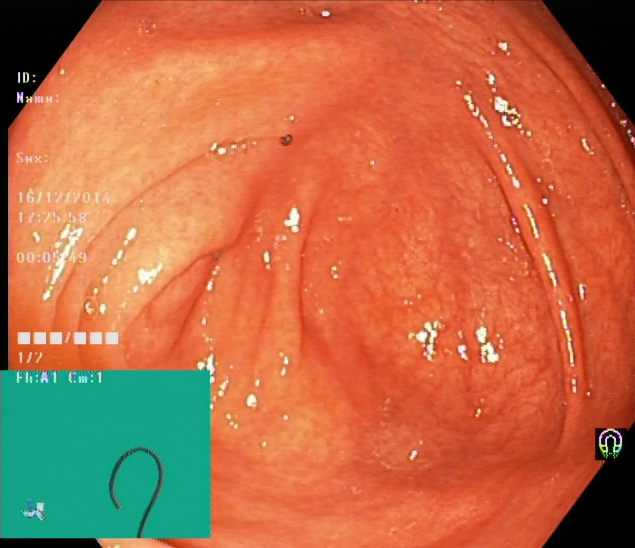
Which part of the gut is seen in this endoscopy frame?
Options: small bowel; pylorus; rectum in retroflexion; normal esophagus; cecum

cecum